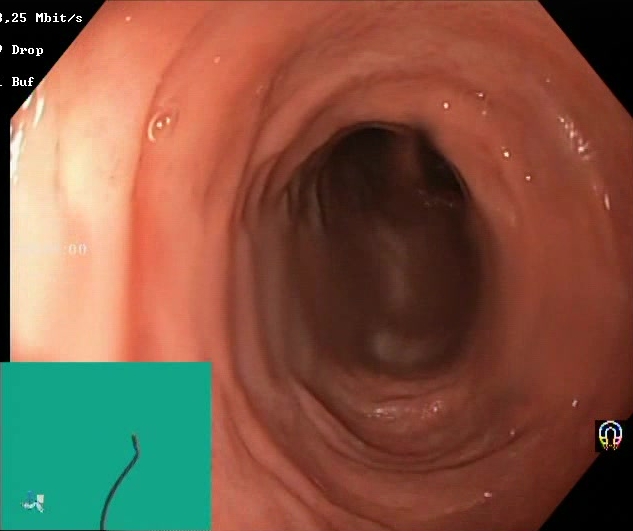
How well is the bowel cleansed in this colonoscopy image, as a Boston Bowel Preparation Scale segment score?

Boston Bowel Preparation Scale score 2–3 (adequate preparation)